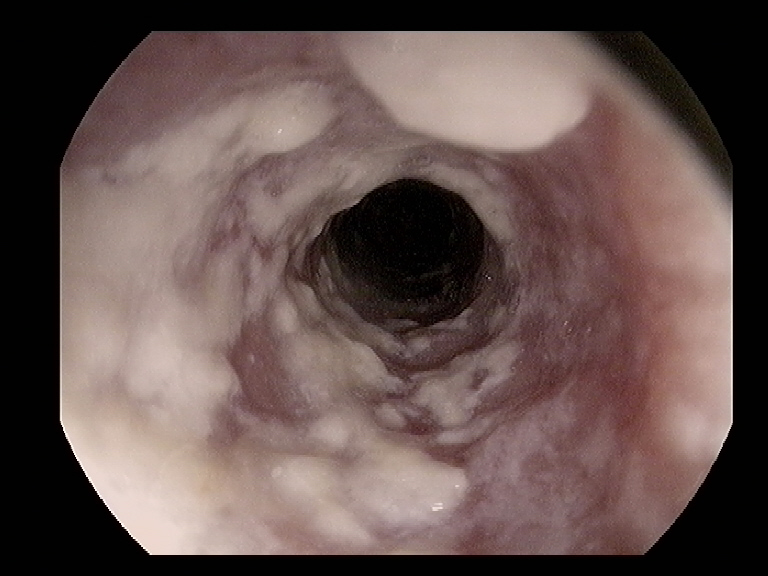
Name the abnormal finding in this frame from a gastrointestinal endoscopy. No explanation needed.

esophagitis